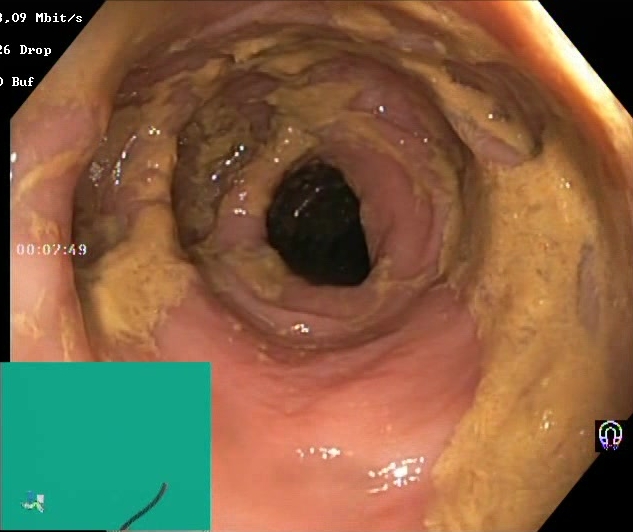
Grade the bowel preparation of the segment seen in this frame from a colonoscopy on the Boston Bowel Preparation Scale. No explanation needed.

Boston Bowel Preparation Scale score 0–1 (inadequate preparation)